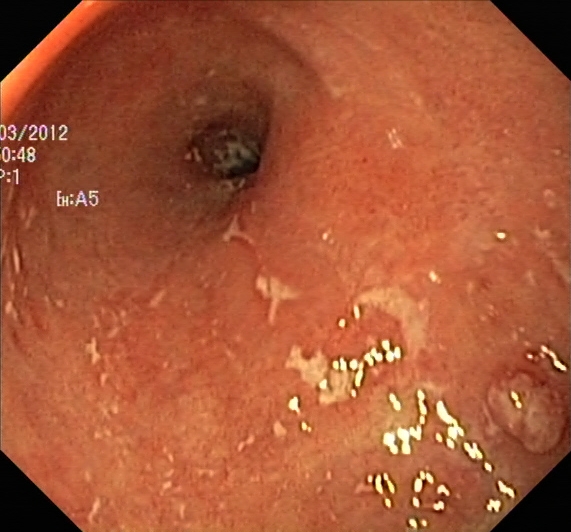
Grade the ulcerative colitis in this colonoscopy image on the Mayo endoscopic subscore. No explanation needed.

ulcerative colitis, Mayo endoscopic subscore 2